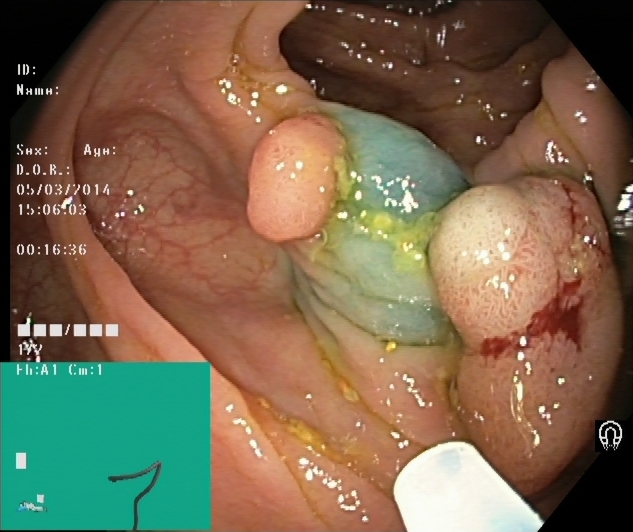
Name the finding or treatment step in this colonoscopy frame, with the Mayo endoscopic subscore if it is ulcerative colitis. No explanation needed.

dyed and lifted polyp (pre-resection)